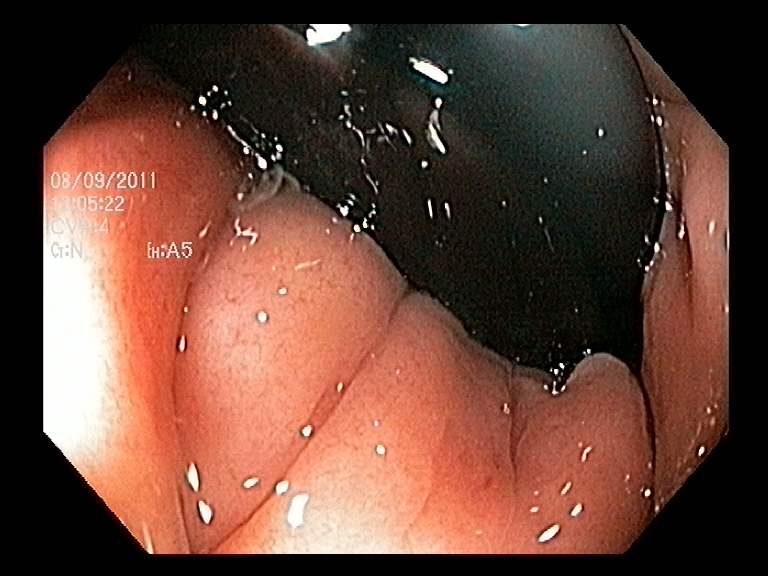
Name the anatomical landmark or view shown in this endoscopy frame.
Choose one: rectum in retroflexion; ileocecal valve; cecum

rectum in retroflexion